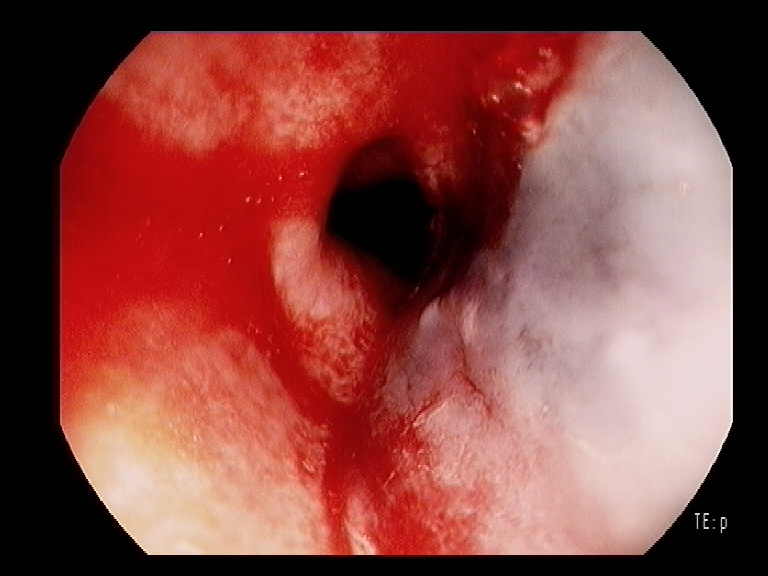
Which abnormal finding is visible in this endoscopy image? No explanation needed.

blood in the lumen